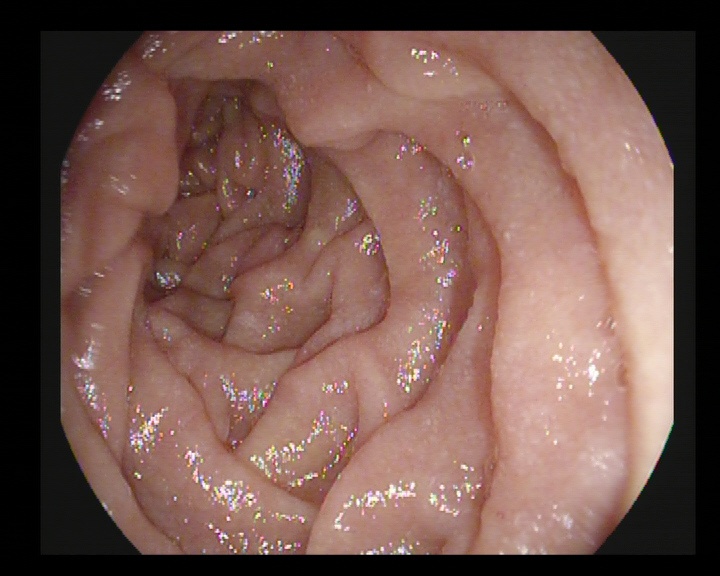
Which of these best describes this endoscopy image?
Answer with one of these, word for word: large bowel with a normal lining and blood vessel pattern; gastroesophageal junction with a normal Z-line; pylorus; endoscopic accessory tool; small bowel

small bowel